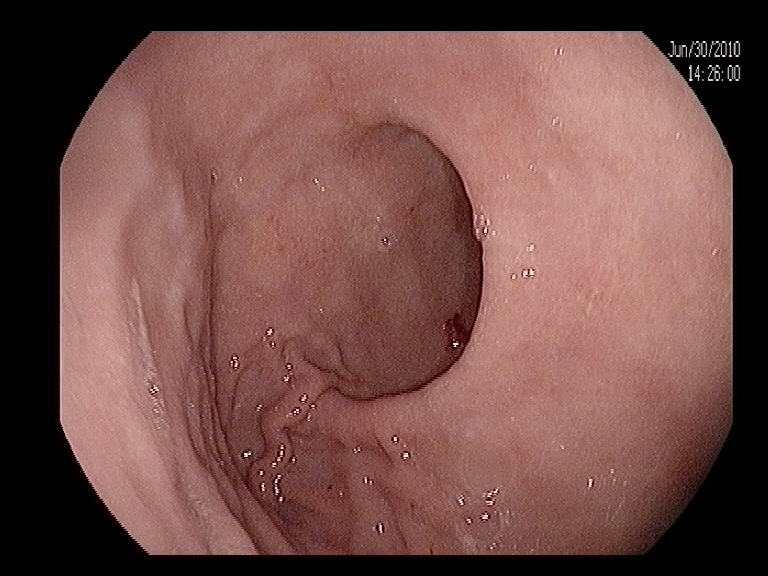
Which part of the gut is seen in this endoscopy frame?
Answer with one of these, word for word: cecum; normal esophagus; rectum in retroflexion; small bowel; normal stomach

normal stomach